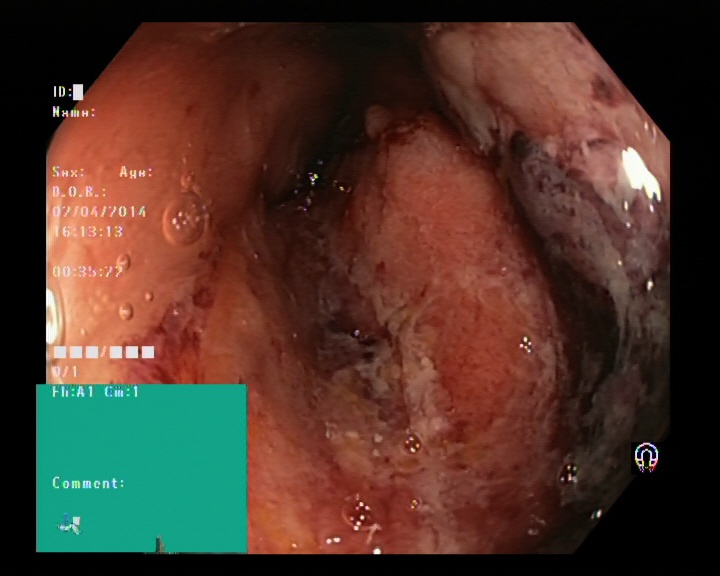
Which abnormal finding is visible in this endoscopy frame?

colorectal cancer